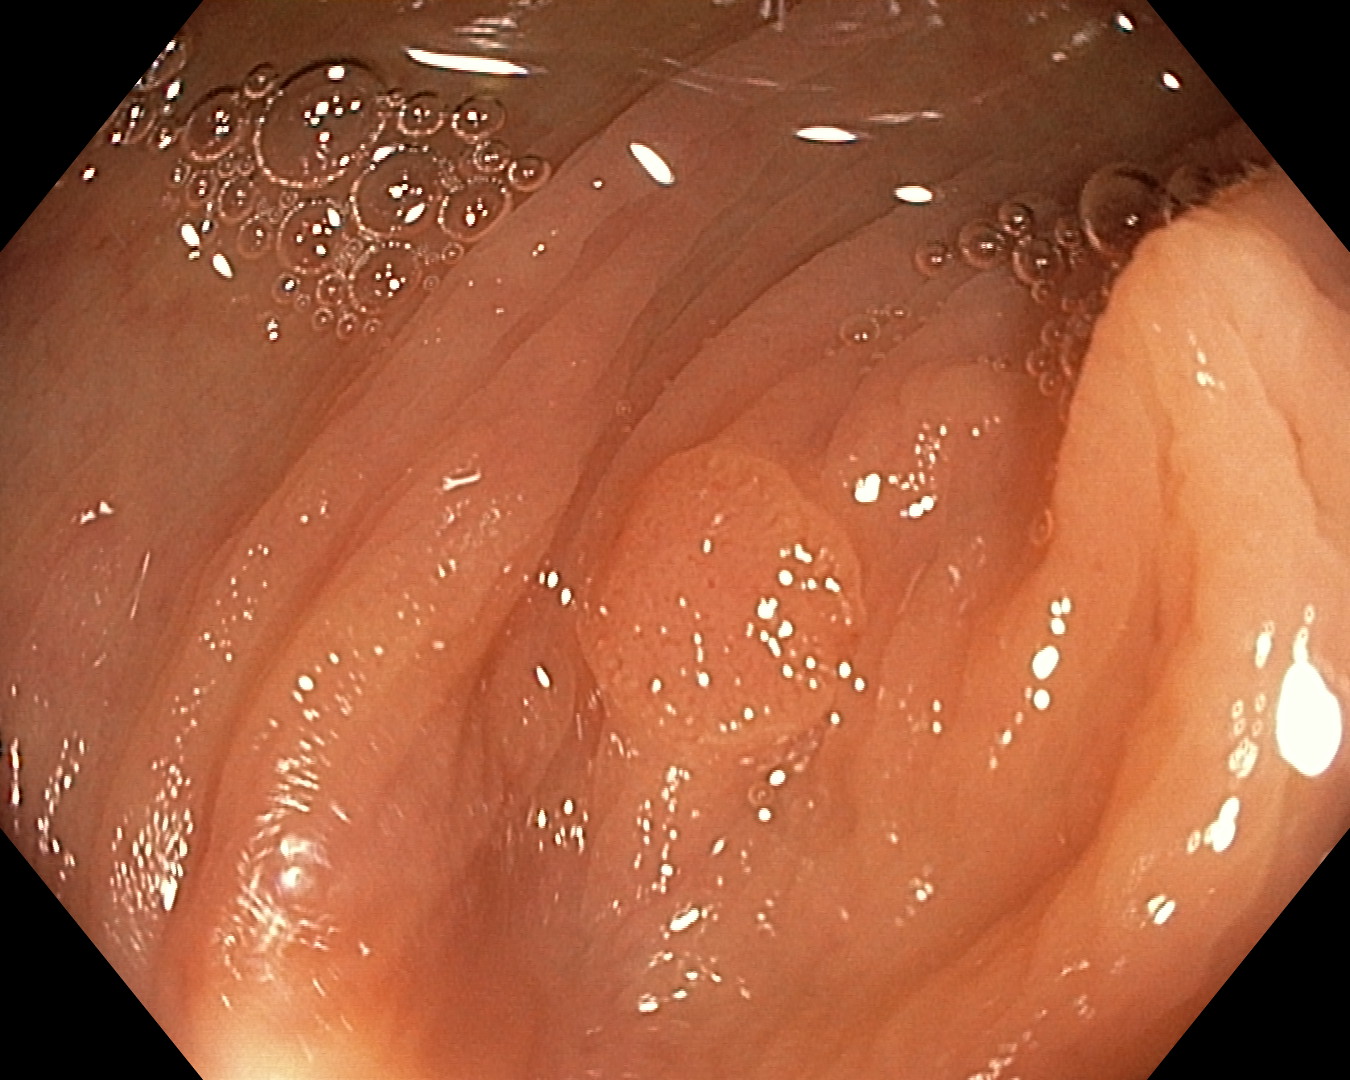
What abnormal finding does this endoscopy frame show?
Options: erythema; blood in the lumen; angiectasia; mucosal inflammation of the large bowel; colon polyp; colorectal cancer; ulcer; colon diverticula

colon polyp